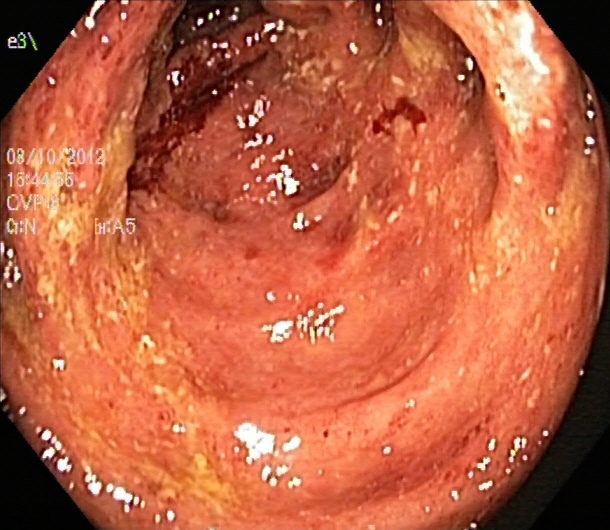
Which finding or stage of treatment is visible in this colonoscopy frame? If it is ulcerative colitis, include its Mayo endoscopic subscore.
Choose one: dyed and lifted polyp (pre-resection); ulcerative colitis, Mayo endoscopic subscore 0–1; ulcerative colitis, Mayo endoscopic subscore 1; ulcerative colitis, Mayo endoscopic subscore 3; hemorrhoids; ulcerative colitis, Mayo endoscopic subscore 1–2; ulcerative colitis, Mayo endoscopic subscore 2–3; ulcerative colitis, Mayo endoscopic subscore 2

ulcerative colitis, Mayo endoscopic subscore 3